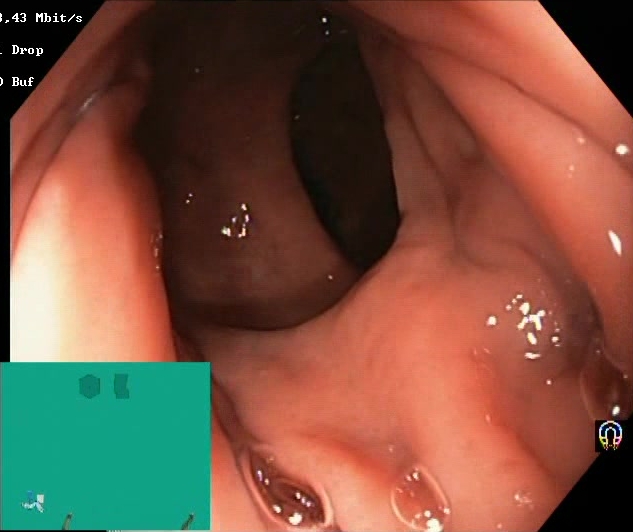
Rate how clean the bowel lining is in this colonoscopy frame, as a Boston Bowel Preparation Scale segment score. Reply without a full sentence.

Boston Bowel Preparation Scale score 2–3 (adequate preparation)